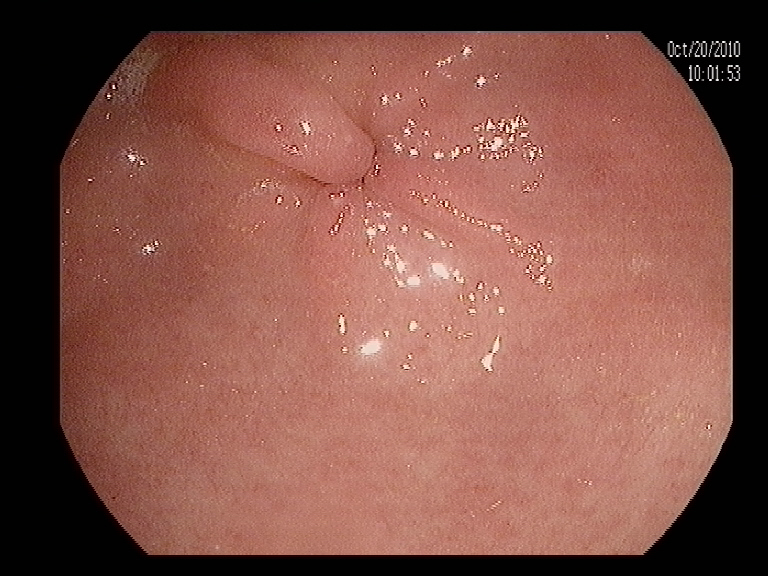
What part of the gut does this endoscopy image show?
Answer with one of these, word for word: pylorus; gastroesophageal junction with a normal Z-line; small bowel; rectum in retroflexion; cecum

pylorus